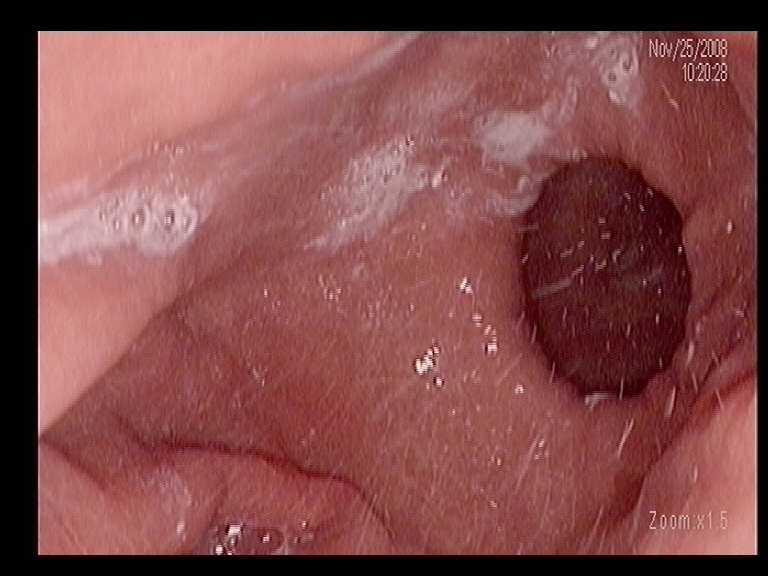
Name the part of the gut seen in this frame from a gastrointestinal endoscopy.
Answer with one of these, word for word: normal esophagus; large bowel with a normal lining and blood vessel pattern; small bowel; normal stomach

normal stomach